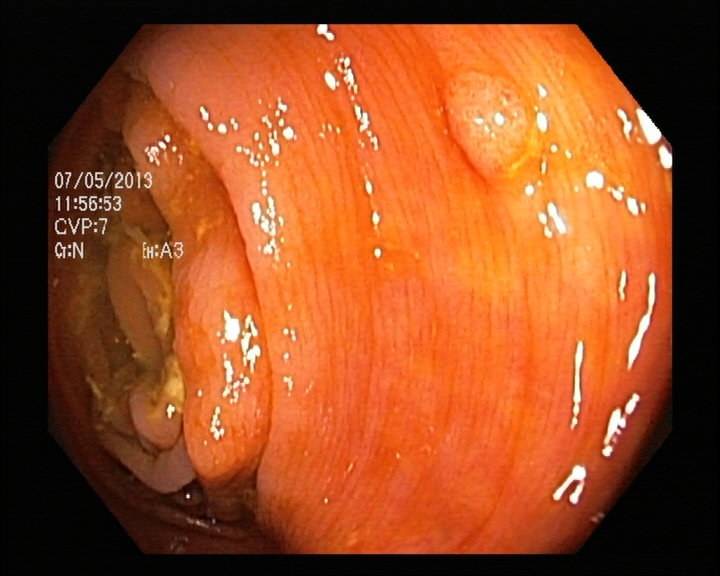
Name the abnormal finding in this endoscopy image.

colon polyp